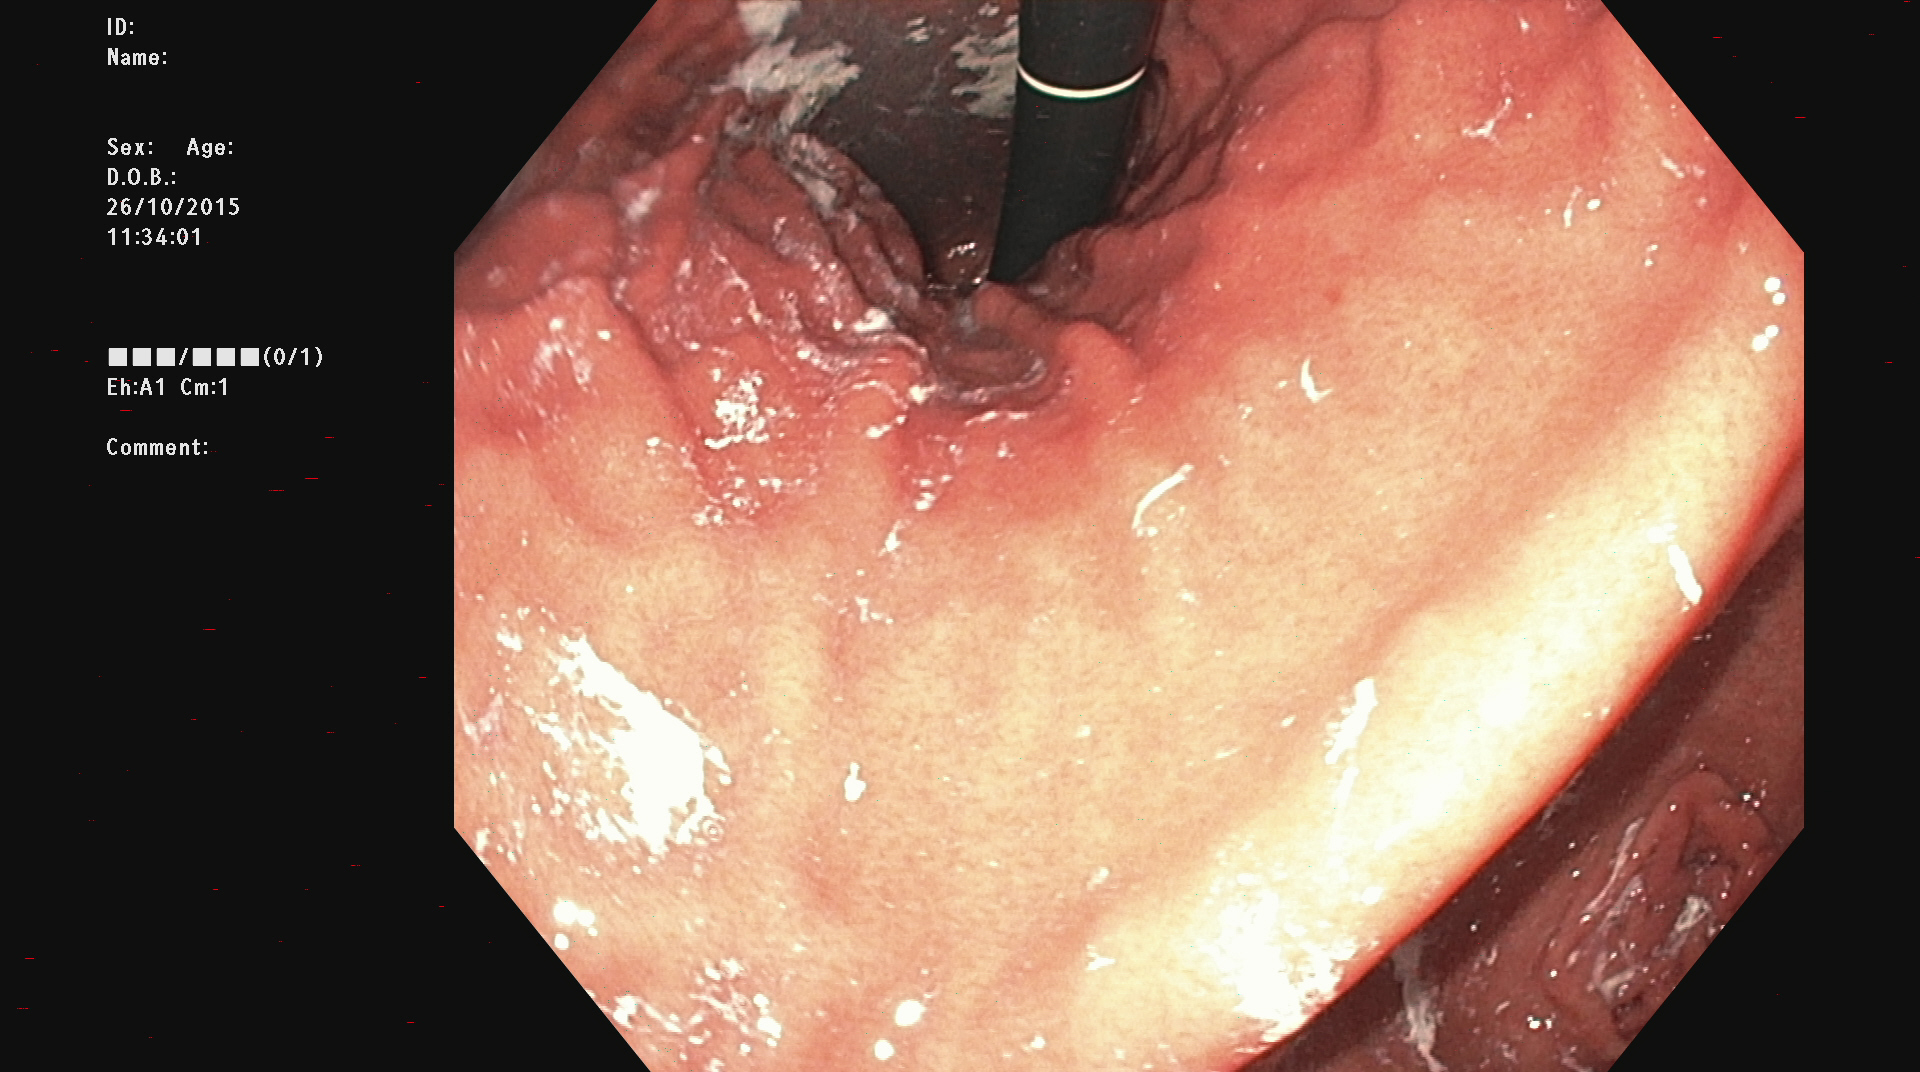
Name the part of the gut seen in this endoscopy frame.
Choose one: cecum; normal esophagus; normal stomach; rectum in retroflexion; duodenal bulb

normal stomach